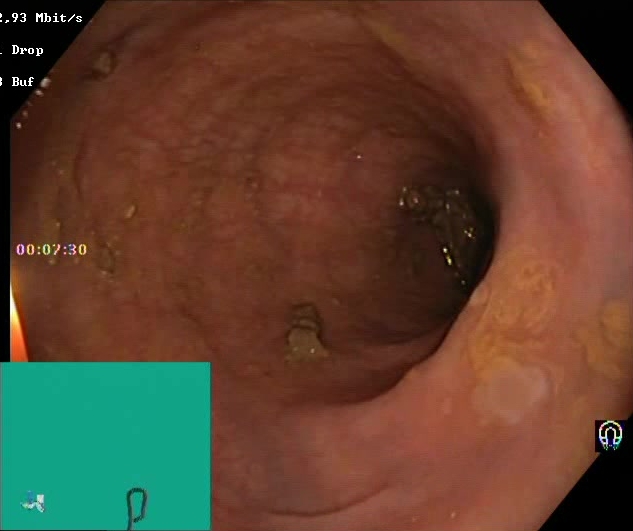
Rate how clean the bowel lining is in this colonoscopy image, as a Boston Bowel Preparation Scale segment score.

Boston Bowel Preparation Scale score 2–3 (adequate preparation)